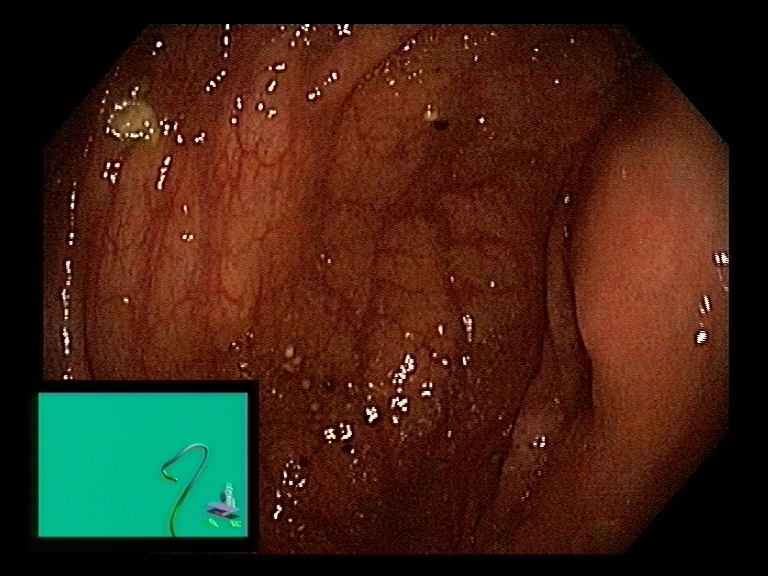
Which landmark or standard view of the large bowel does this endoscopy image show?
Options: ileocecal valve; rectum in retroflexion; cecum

ileocecal valve